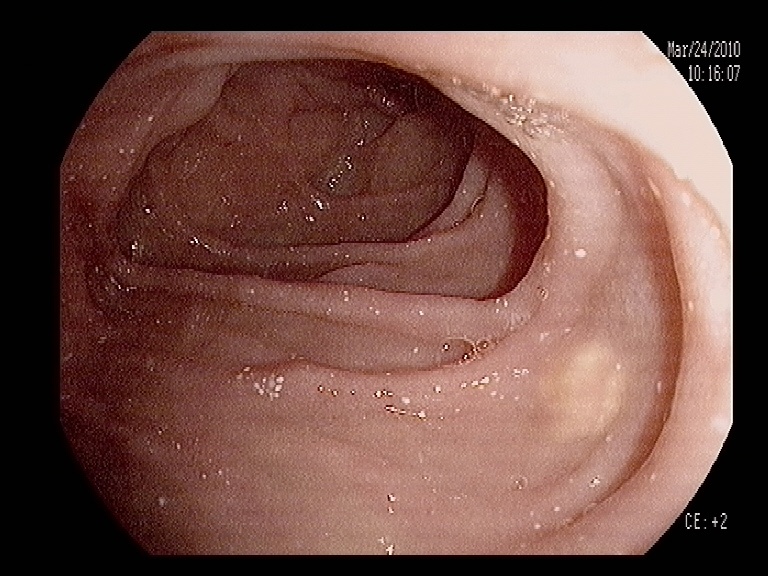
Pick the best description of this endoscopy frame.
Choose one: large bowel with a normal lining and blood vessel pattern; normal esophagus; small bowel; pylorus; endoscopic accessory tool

small bowel